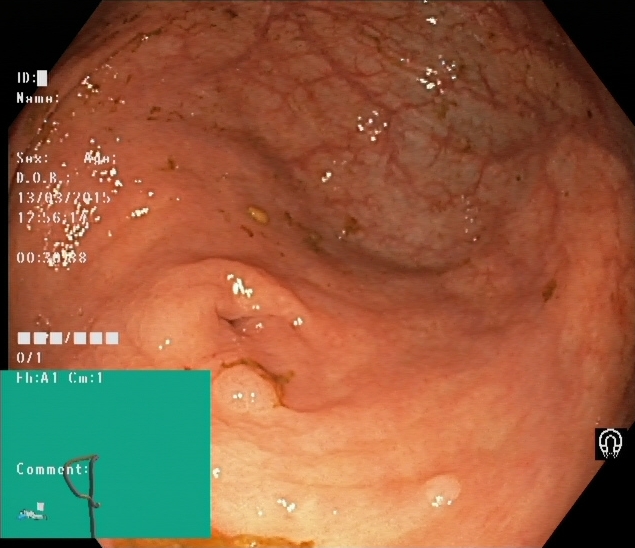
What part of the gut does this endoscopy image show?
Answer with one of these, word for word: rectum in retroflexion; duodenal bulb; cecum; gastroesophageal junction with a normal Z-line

cecum